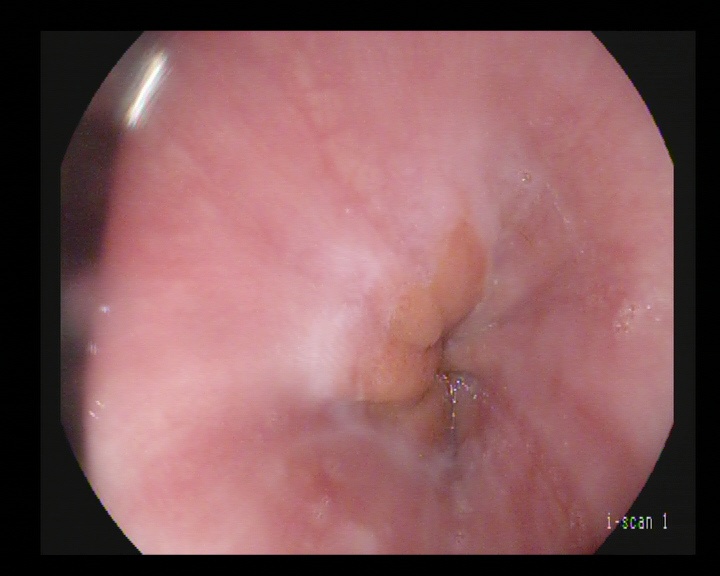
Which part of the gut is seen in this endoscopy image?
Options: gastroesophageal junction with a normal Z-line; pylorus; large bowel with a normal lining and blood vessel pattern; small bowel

gastroesophageal junction with a normal Z-line